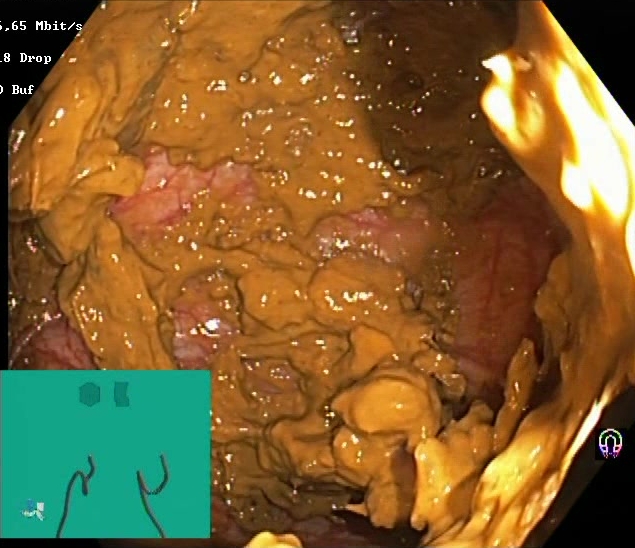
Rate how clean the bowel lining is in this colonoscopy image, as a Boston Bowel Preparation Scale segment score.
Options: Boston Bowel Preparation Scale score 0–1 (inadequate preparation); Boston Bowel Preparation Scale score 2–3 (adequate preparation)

Boston Bowel Preparation Scale score 0–1 (inadequate preparation)